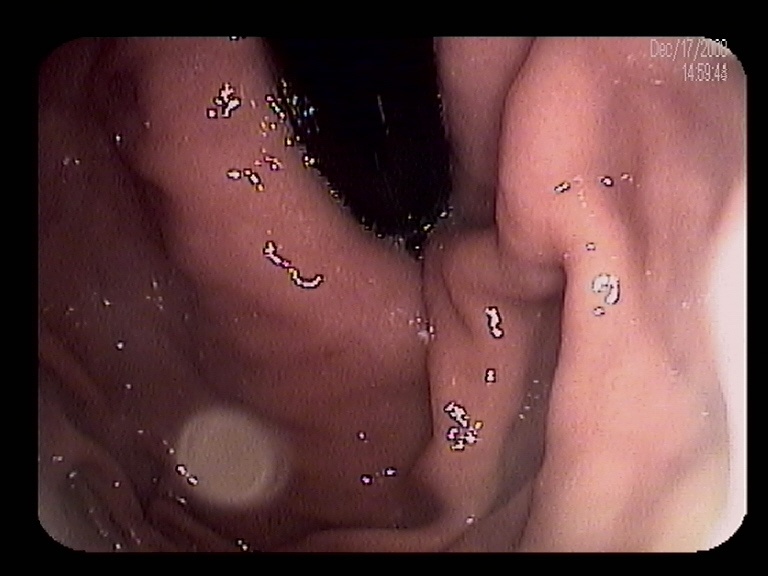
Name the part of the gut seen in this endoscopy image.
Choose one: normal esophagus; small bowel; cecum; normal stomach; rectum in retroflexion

normal stomach